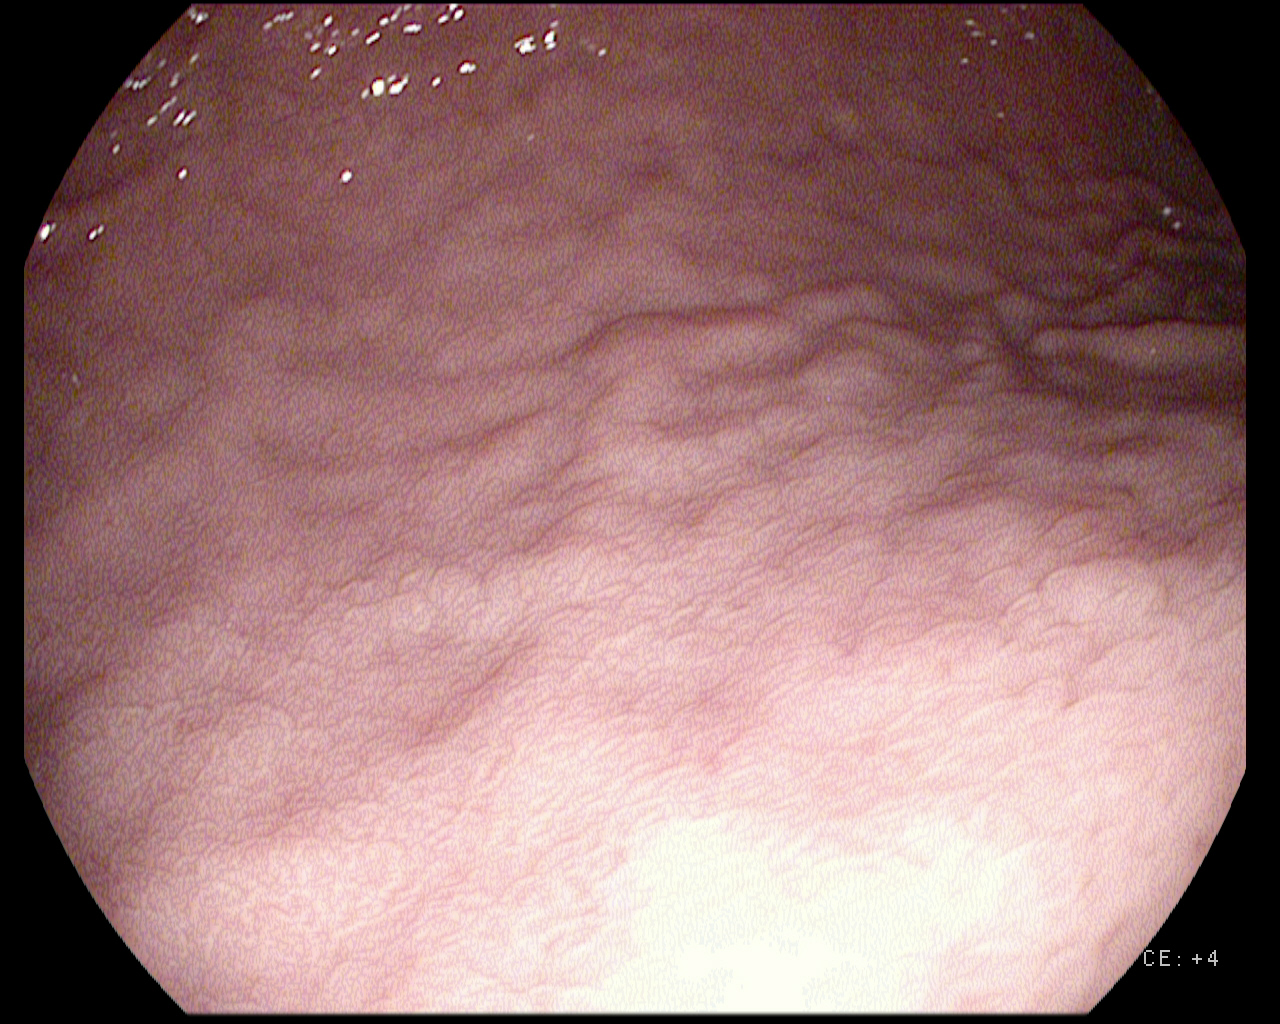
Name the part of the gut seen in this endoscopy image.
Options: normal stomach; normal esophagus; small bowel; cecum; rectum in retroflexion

normal stomach